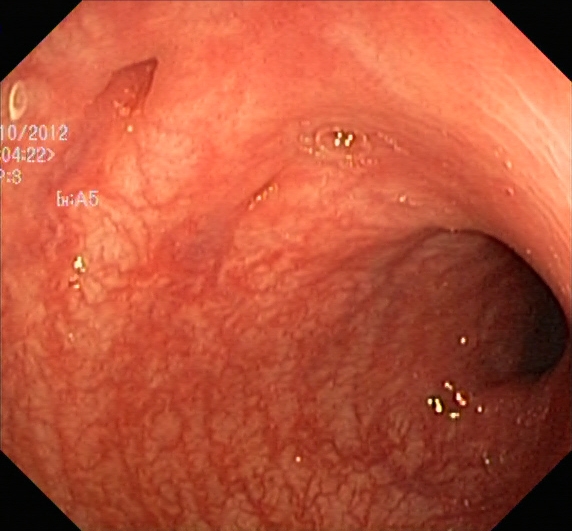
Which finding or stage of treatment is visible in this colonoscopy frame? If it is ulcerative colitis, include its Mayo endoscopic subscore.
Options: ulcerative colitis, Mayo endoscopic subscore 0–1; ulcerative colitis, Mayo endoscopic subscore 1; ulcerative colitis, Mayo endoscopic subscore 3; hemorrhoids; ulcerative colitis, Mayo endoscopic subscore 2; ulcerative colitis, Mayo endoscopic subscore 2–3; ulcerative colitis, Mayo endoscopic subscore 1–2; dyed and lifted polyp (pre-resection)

ulcerative colitis, Mayo endoscopic subscore 0–1